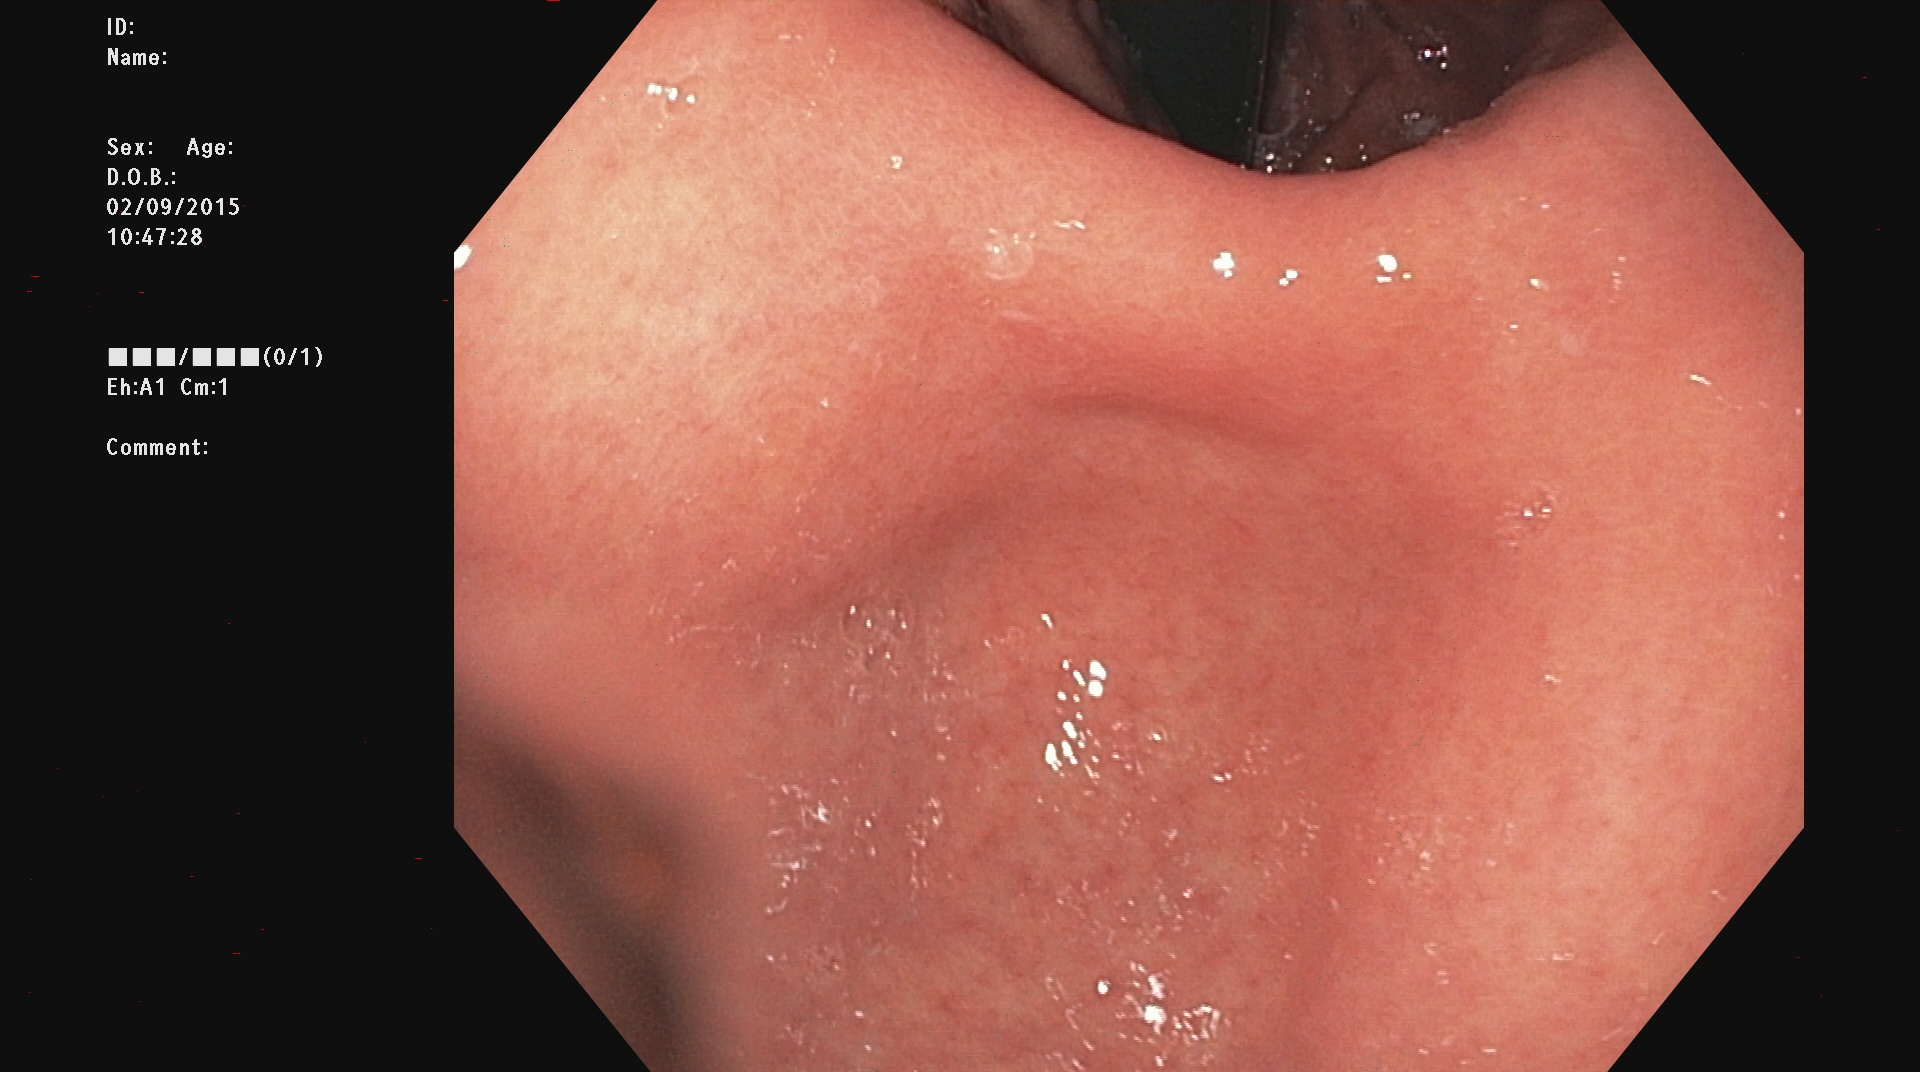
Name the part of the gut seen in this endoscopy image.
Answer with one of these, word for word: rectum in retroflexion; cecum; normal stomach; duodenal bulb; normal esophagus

normal stomach